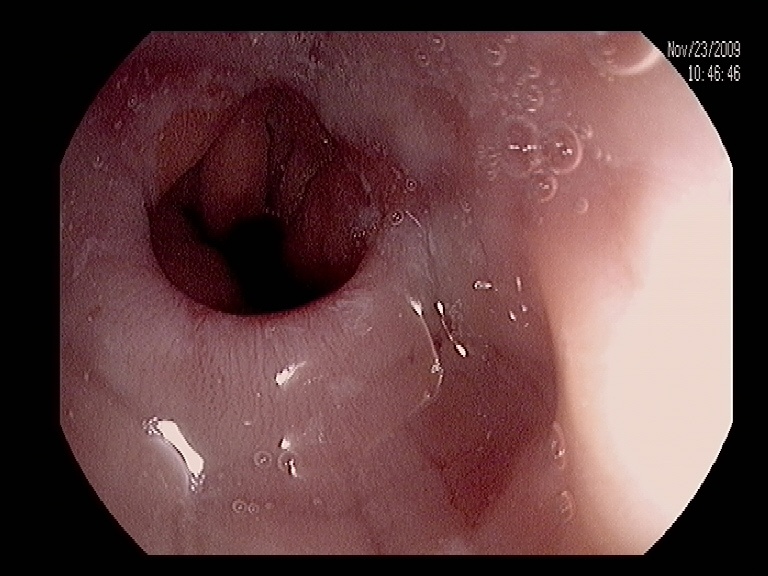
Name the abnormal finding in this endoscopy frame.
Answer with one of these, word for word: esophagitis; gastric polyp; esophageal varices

esophagitis